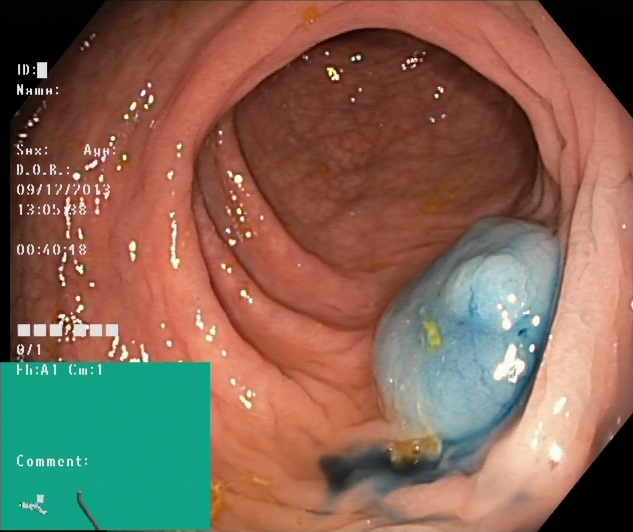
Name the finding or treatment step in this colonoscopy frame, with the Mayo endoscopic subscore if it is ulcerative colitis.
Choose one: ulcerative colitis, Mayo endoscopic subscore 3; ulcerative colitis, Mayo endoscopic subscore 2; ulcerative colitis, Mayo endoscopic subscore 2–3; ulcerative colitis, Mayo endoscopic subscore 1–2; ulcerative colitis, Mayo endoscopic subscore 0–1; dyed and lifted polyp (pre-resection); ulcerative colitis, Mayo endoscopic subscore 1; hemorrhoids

dyed and lifted polyp (pre-resection)